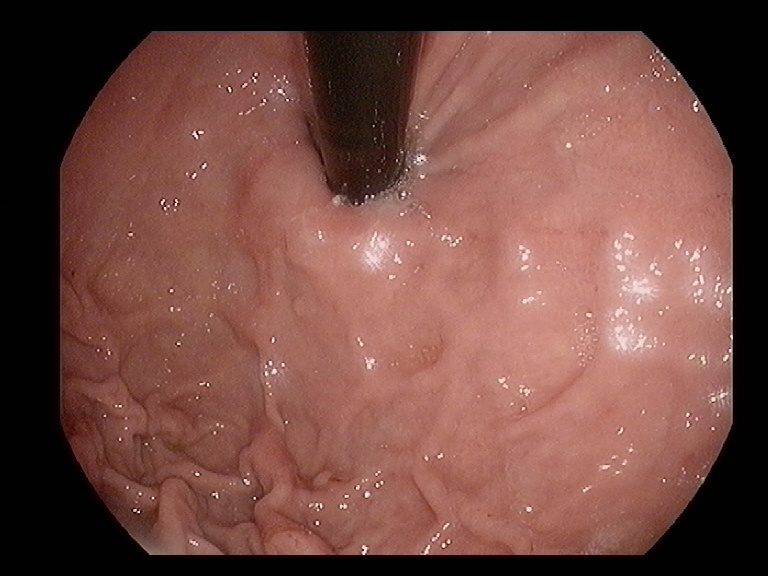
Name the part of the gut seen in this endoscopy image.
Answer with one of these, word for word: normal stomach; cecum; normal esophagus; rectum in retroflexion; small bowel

normal stomach